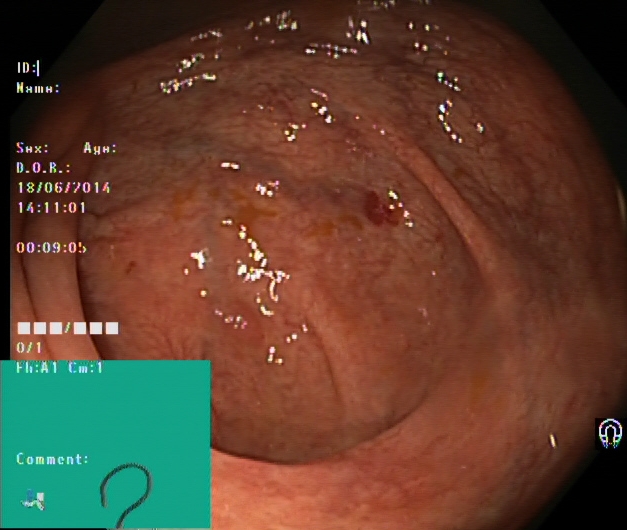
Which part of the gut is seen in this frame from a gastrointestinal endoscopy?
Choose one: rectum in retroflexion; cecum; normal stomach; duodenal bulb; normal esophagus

cecum